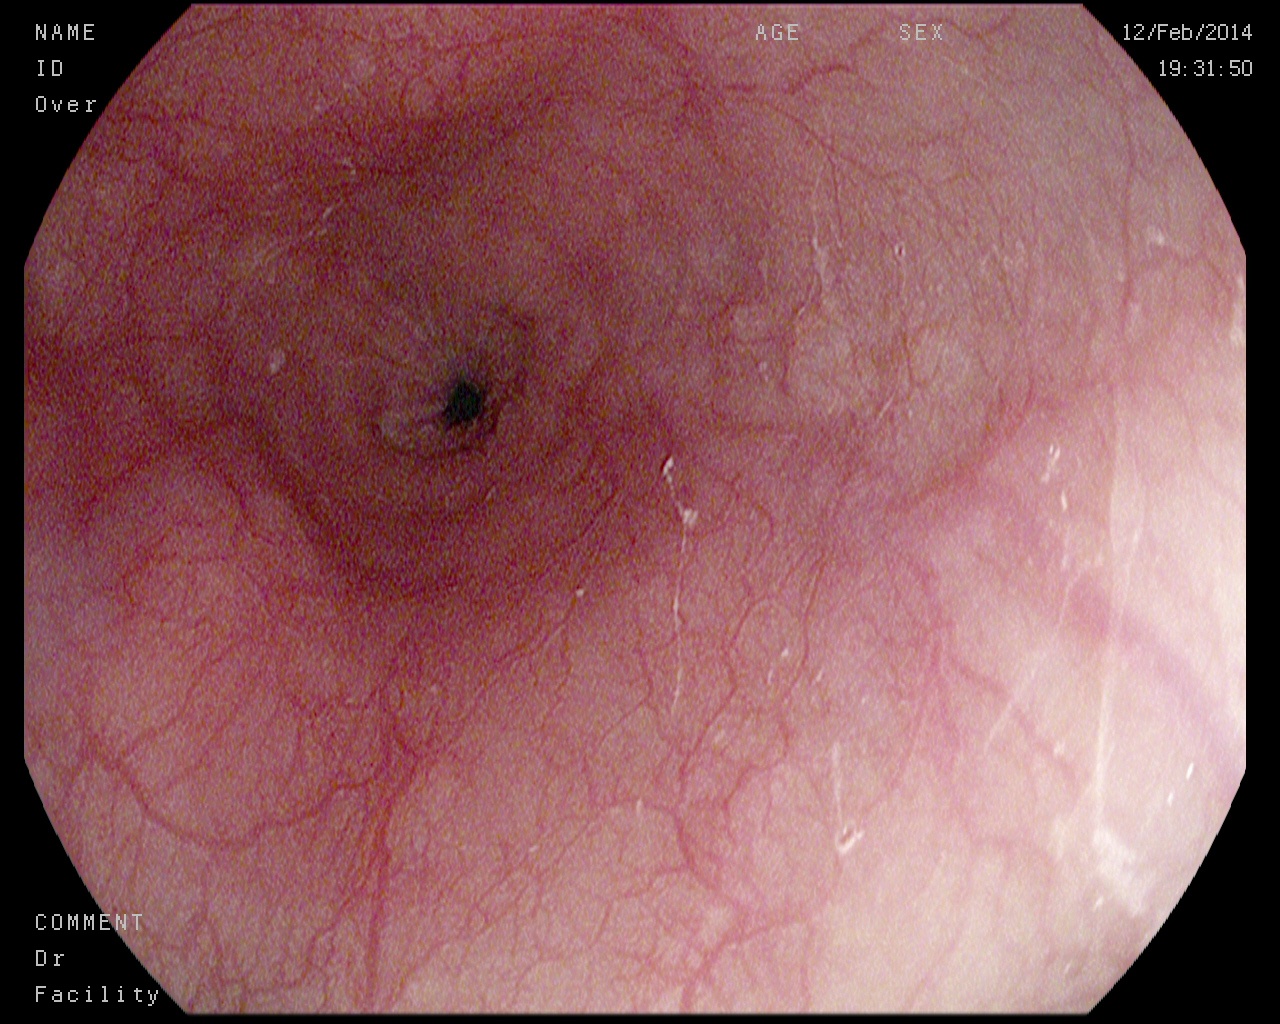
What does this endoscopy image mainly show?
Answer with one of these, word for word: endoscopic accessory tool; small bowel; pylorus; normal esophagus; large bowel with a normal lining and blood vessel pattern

normal esophagus